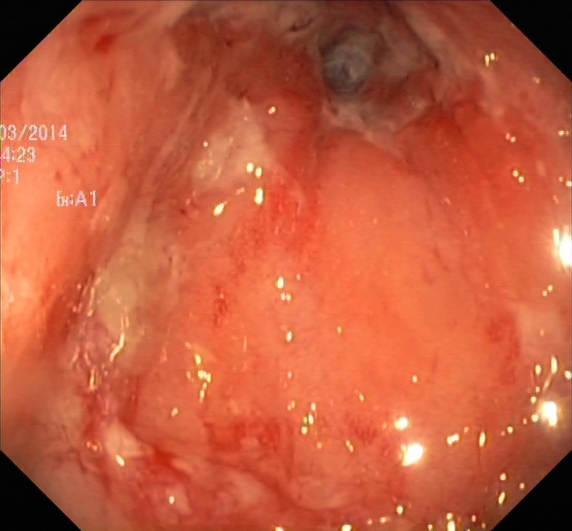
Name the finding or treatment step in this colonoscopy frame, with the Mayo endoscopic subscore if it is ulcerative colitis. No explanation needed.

ulcerative colitis, Mayo endoscopic subscore 2